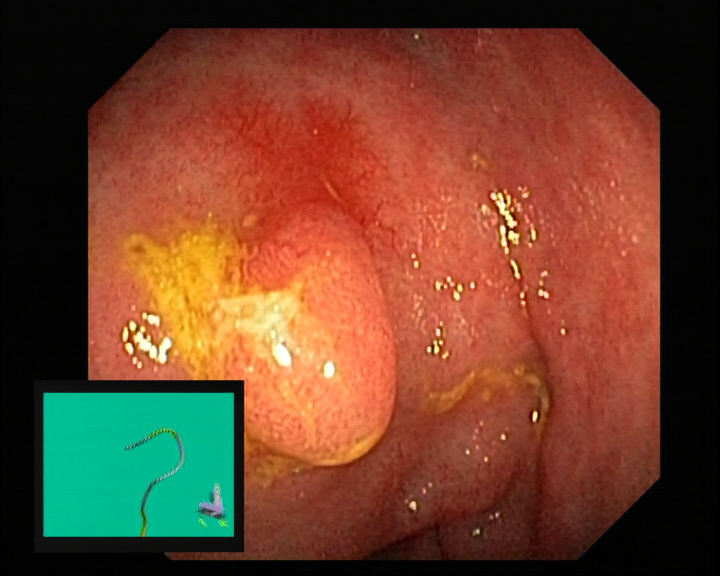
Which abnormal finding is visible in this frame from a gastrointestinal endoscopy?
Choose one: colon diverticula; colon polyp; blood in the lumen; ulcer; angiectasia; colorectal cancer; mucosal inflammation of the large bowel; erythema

colon polyp